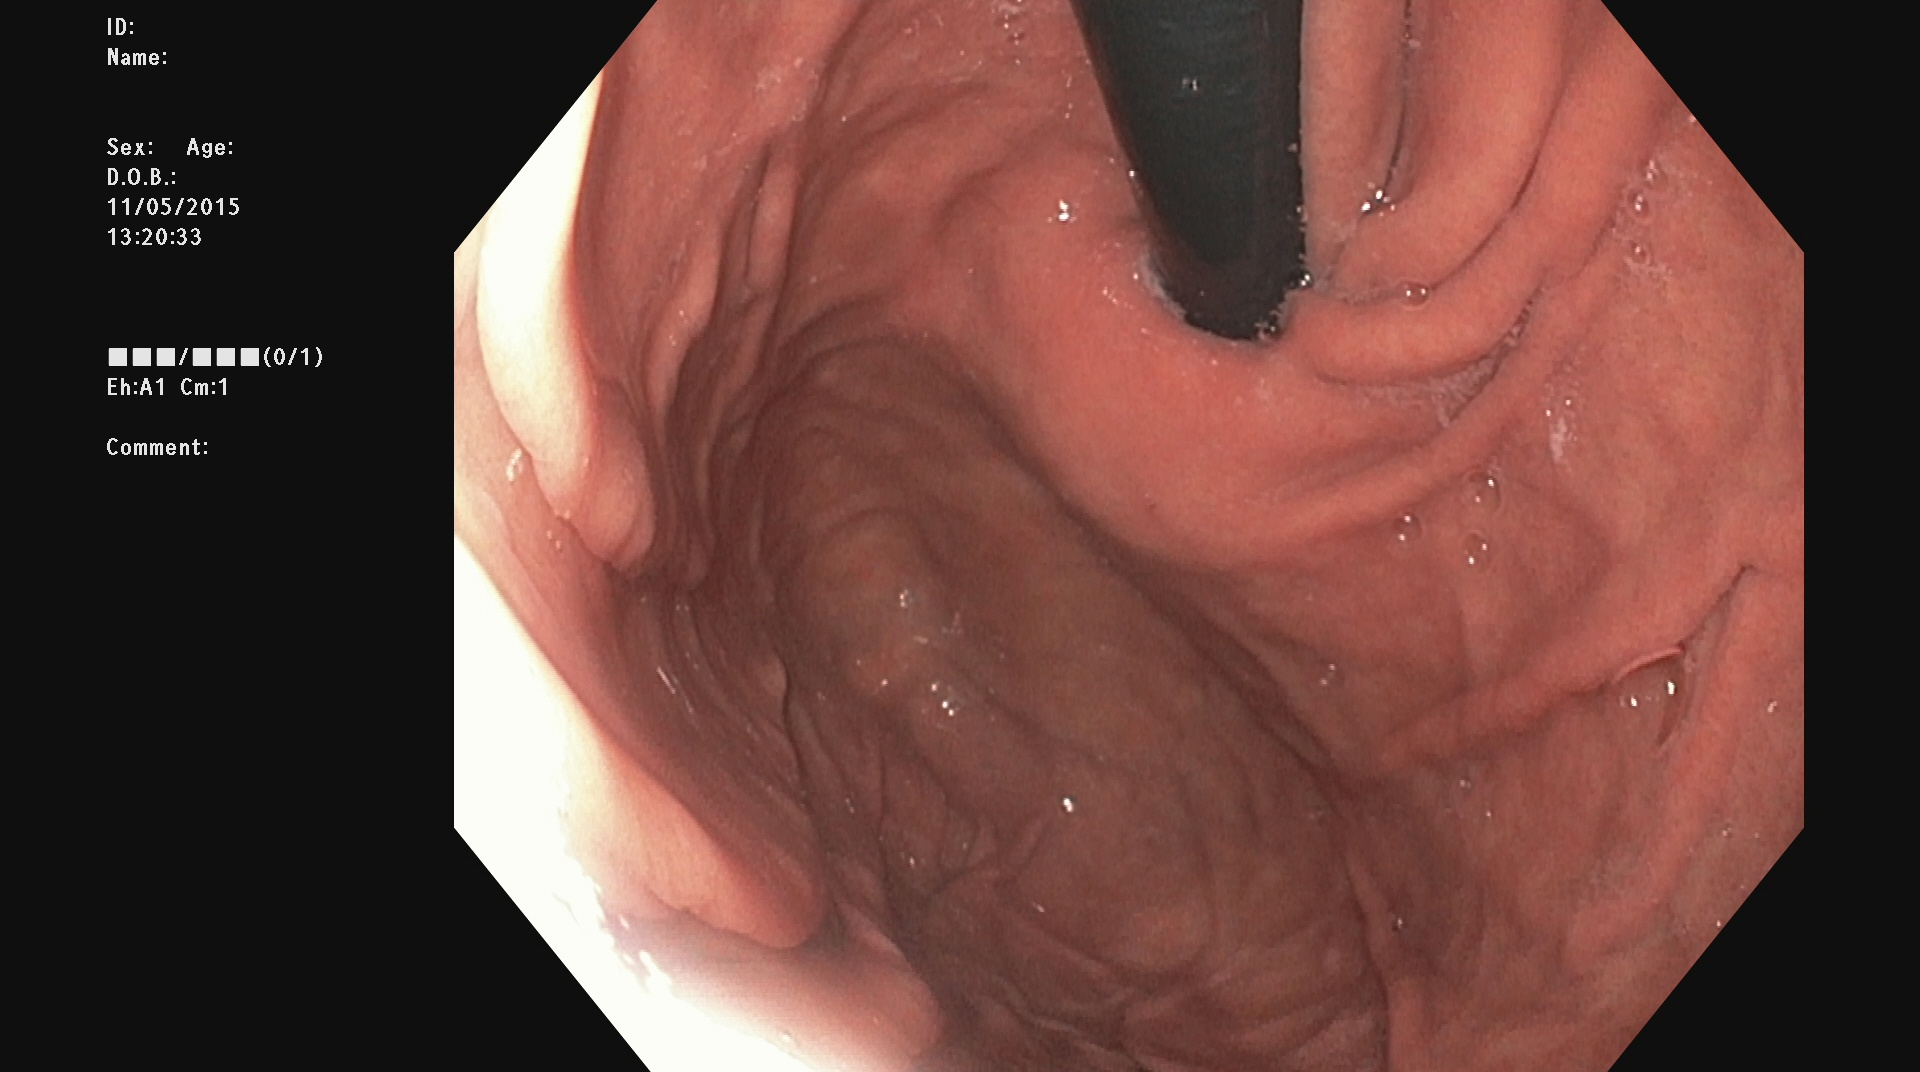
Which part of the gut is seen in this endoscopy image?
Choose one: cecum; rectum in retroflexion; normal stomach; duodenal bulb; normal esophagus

normal stomach